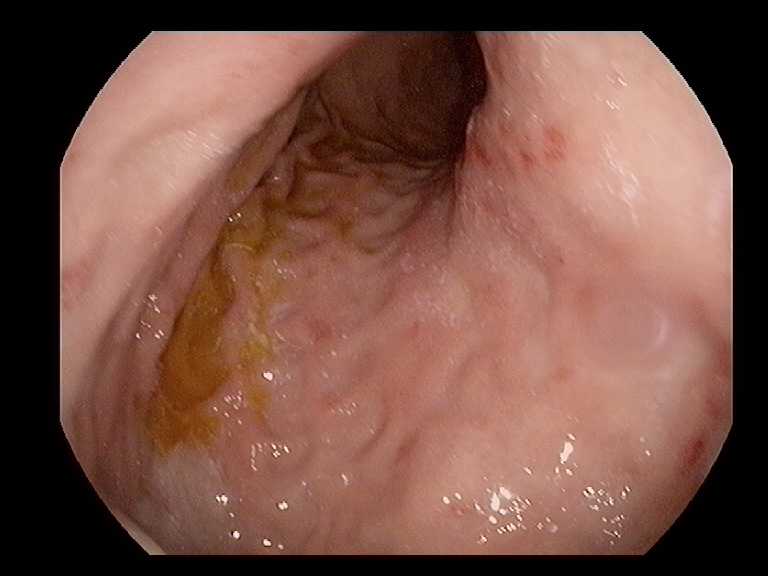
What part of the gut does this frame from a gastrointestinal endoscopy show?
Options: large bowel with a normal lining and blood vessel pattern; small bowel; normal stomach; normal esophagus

normal stomach